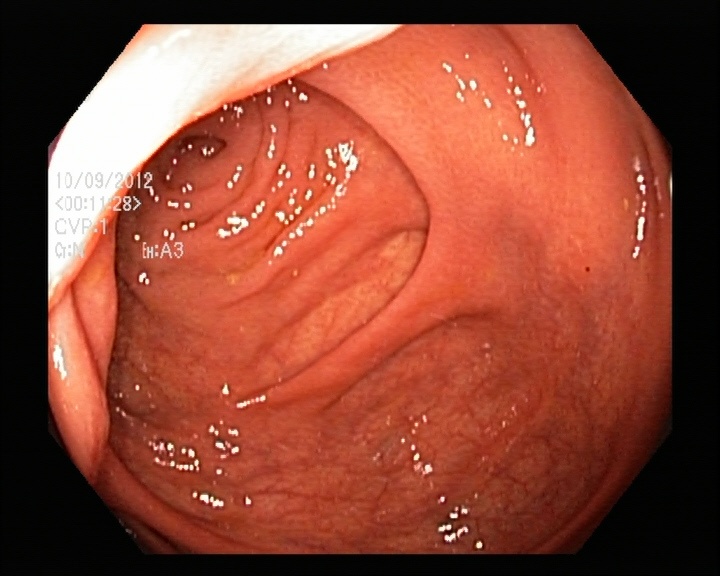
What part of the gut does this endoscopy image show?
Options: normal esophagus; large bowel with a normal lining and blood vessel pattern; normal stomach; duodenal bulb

large bowel with a normal lining and blood vessel pattern